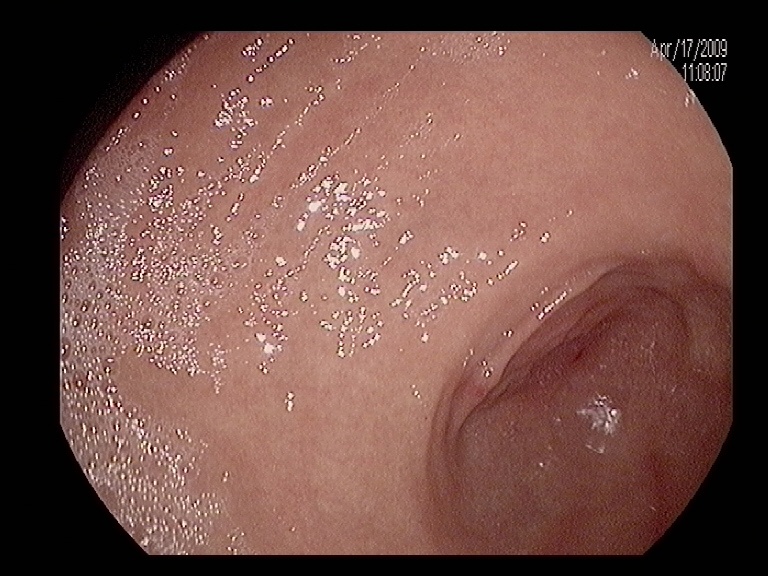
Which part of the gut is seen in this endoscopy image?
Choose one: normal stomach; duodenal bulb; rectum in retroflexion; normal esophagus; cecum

normal stomach